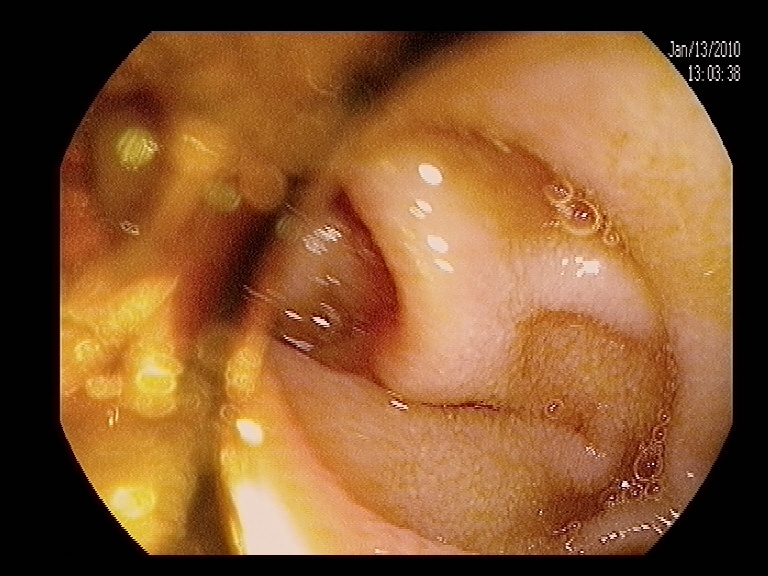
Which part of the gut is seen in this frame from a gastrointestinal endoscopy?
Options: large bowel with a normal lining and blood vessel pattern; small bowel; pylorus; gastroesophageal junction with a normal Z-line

small bowel